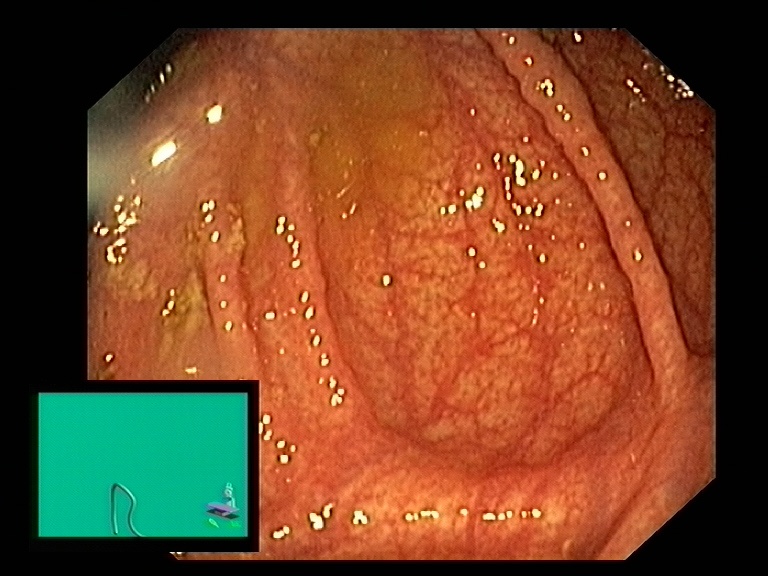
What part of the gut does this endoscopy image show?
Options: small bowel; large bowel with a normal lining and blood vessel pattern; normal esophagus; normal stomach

large bowel with a normal lining and blood vessel pattern